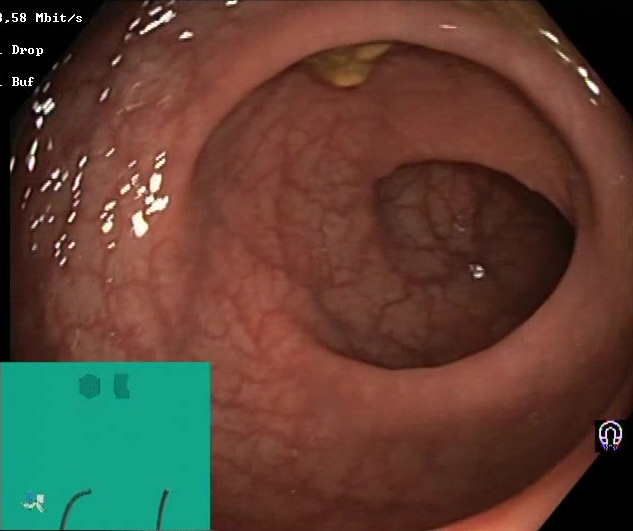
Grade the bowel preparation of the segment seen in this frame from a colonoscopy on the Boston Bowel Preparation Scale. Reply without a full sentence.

Boston Bowel Preparation Scale score 2–3 (adequate preparation)